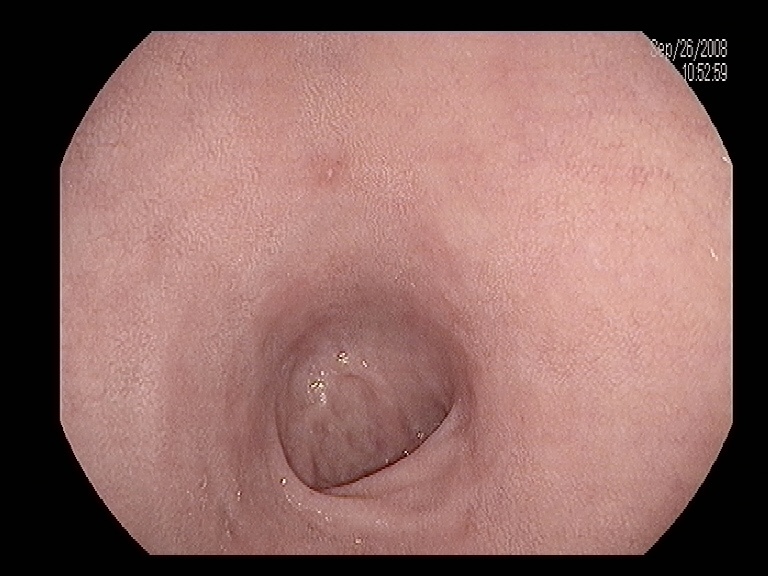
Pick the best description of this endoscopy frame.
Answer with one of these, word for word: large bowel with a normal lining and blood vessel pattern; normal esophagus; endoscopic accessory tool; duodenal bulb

duodenal bulb